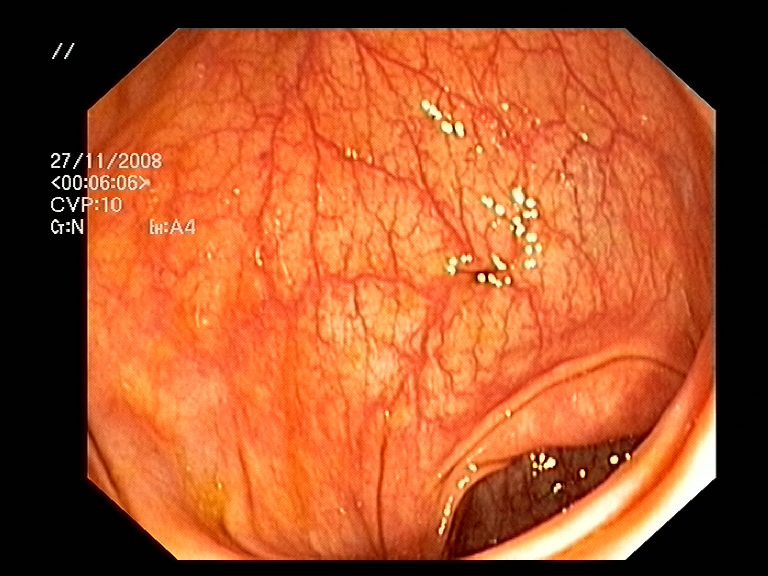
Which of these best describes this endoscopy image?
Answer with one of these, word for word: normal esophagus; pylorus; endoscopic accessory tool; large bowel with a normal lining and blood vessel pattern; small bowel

large bowel with a normal lining and blood vessel pattern